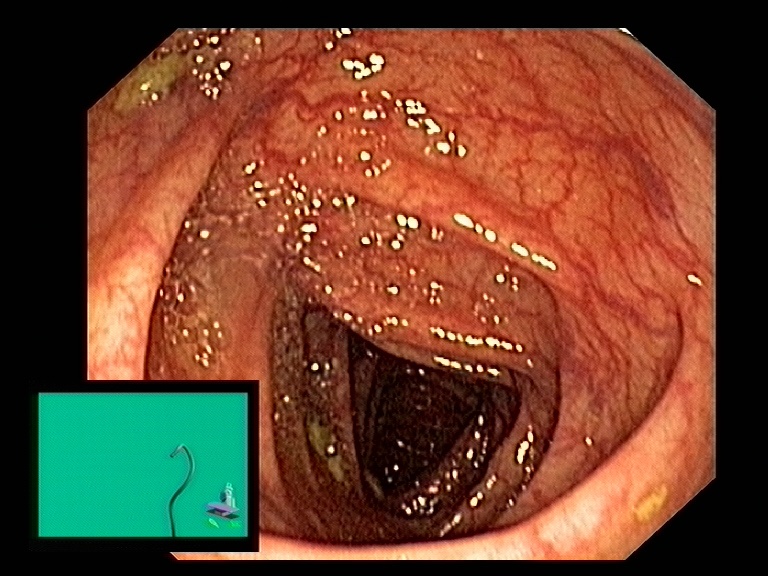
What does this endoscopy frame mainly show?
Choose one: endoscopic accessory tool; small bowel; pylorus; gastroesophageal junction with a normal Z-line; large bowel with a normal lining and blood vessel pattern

large bowel with a normal lining and blood vessel pattern